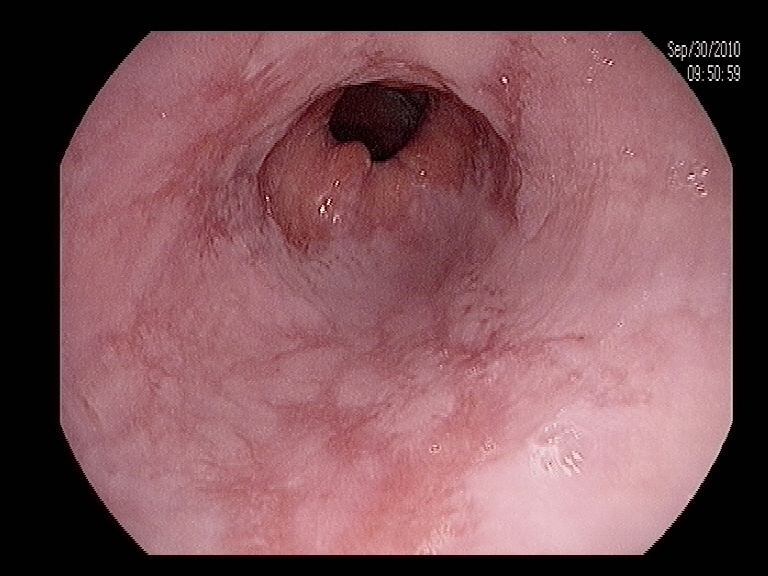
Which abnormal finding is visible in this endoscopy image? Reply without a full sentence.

esophagitis